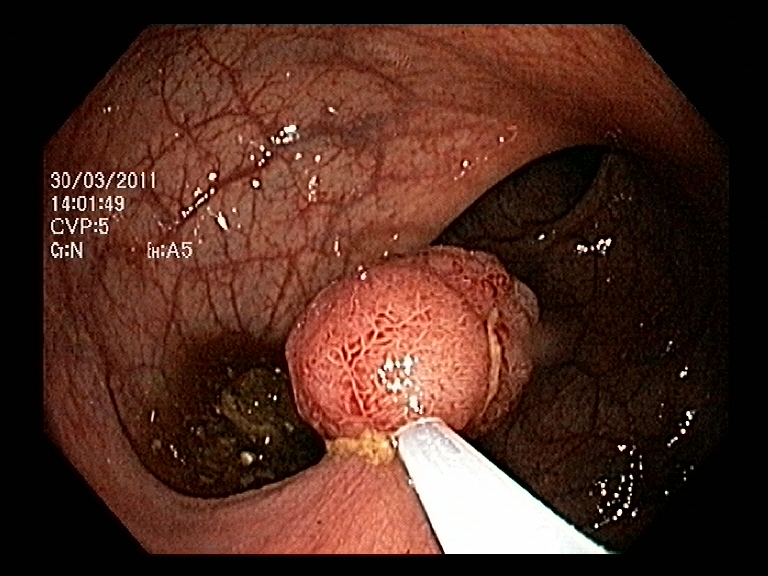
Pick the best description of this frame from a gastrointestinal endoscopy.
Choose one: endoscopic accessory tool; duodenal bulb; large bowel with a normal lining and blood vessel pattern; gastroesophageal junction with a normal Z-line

endoscopic accessory tool